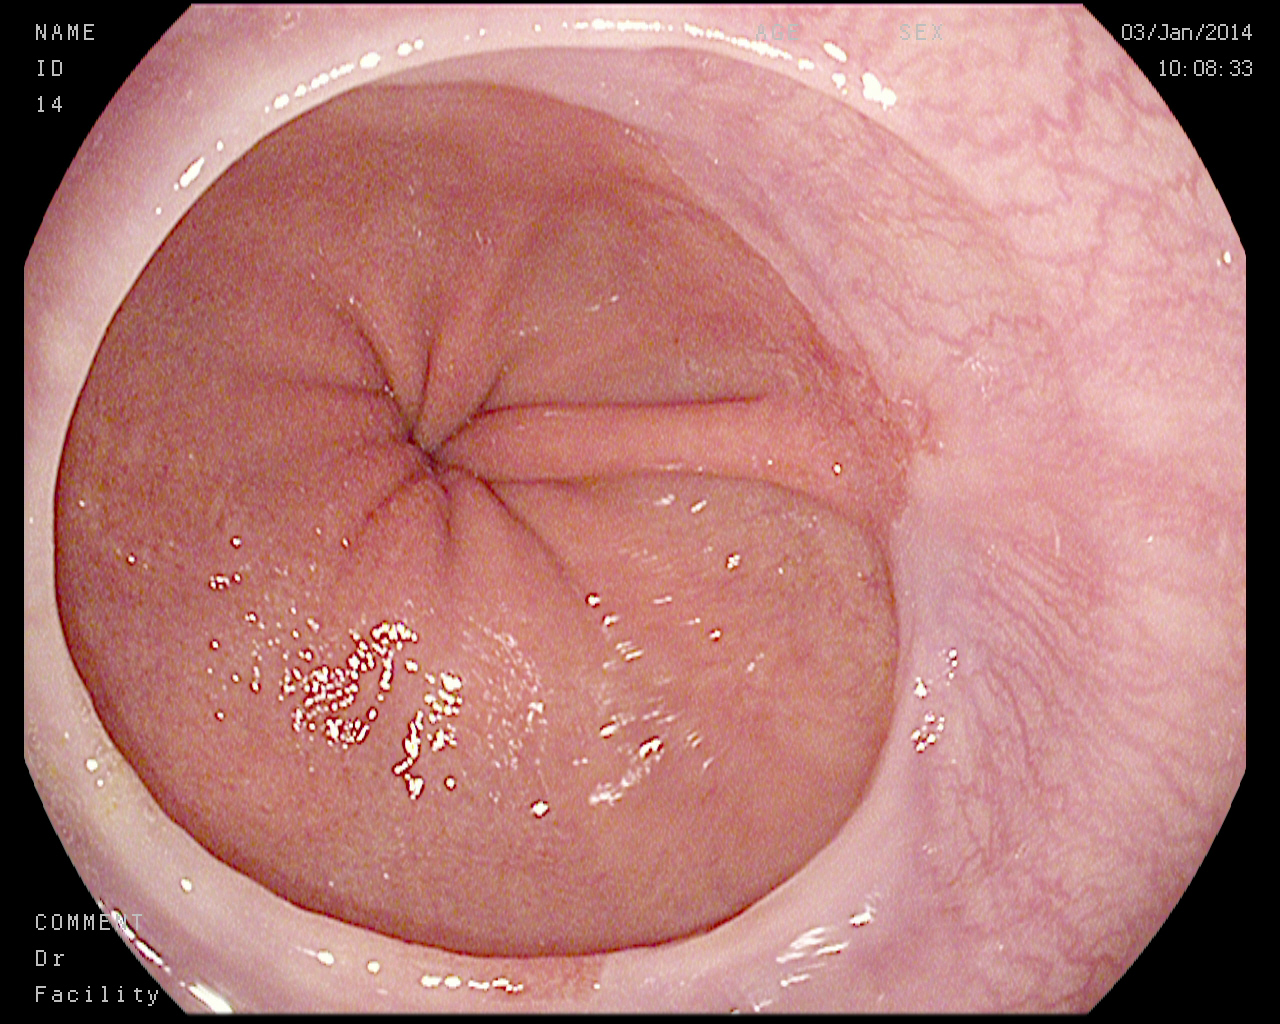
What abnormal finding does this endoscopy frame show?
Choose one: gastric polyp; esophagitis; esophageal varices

esophagitis